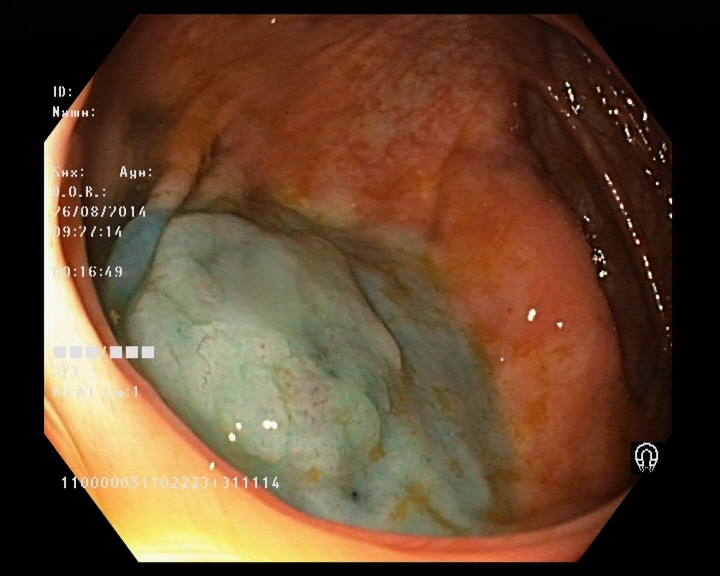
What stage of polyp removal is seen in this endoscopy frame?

dyed and lifted polyp (pre-resection)